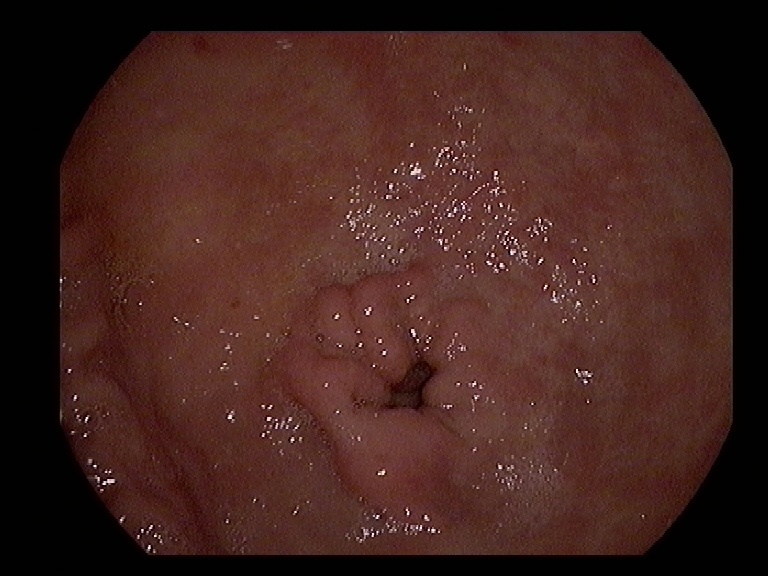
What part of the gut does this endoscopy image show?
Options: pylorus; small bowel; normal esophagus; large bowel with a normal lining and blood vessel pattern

pylorus